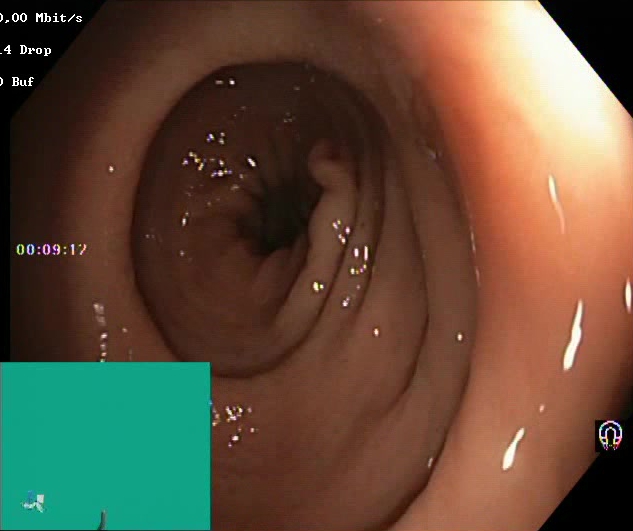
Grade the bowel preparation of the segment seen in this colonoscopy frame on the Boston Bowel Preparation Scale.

Boston Bowel Preparation Scale score 2–3 (adequate preparation)